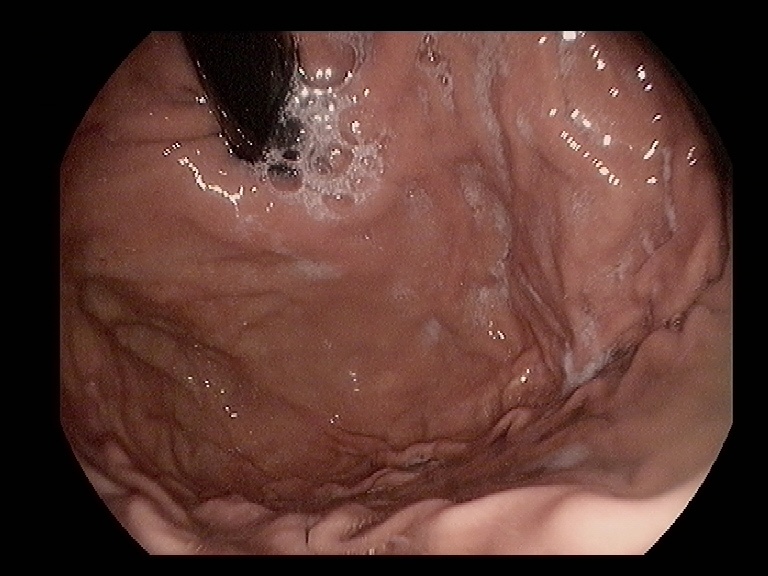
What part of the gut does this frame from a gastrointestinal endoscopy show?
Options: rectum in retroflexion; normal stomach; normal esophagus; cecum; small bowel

normal stomach